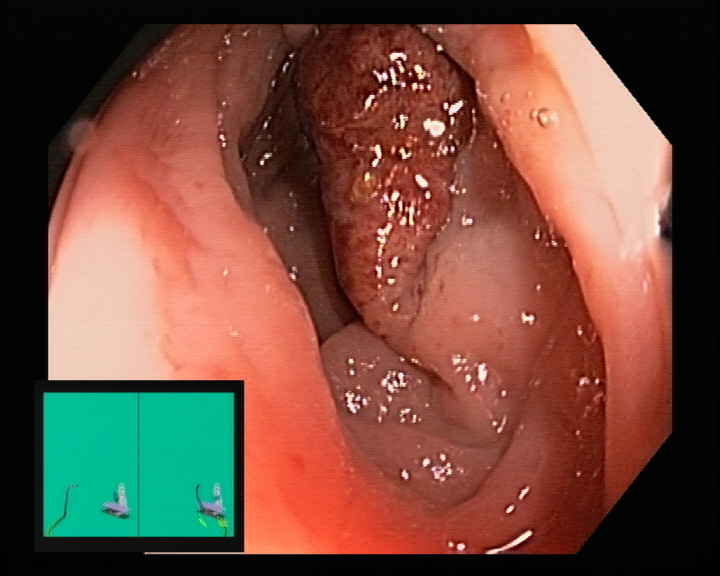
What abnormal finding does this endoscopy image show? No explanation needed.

colon polyp